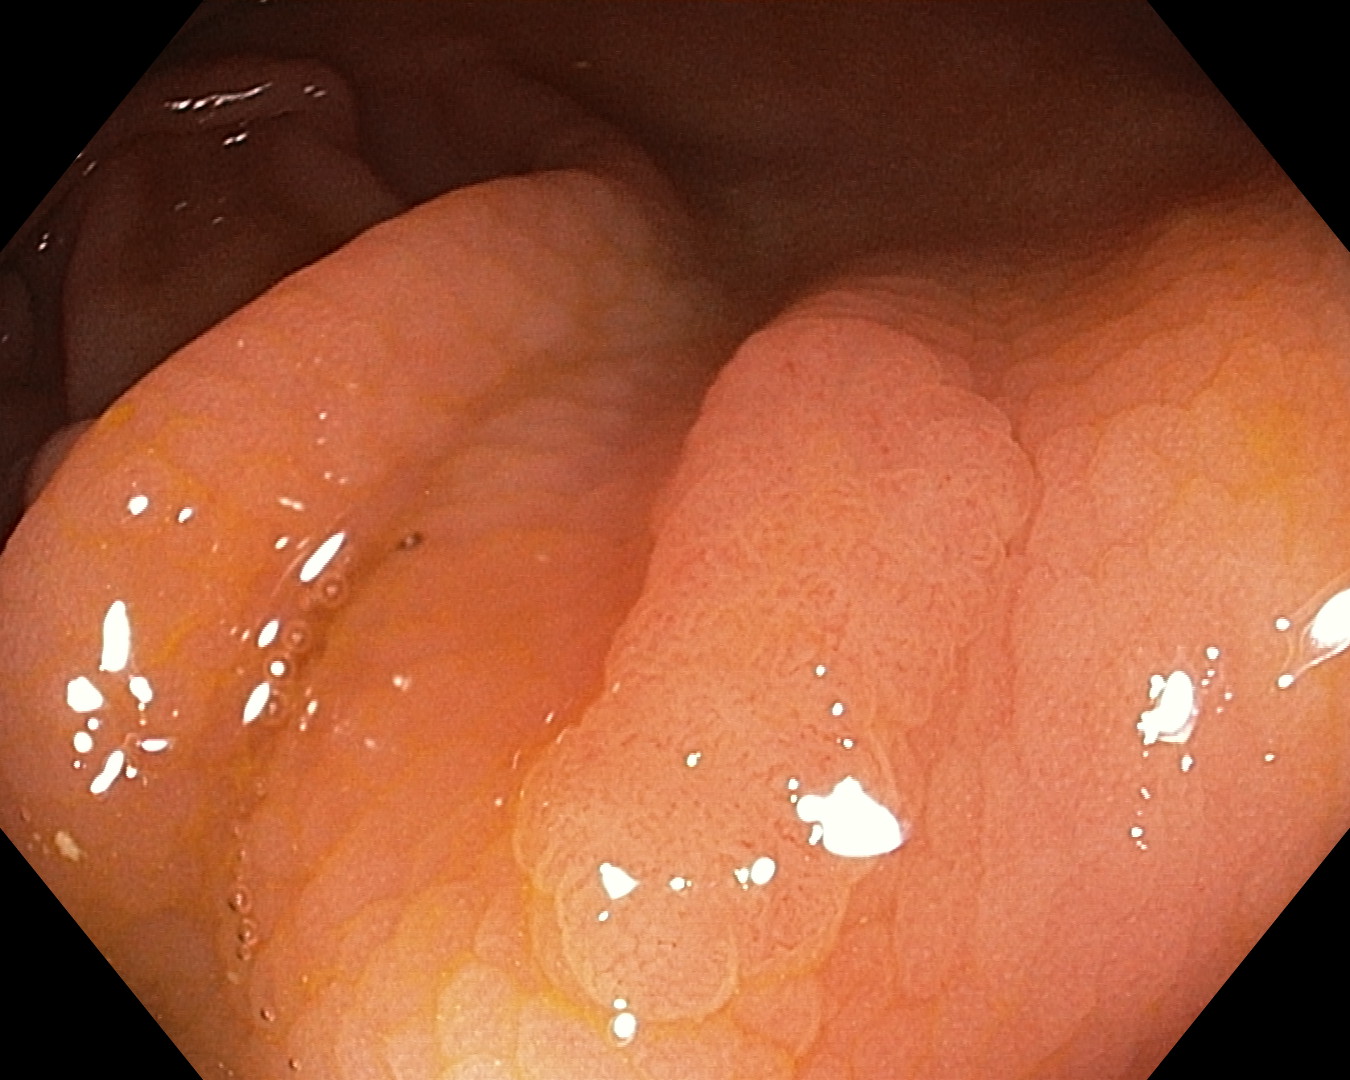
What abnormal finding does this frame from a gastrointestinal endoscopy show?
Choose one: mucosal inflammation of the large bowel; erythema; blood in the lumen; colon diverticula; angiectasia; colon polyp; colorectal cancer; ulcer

colon polyp